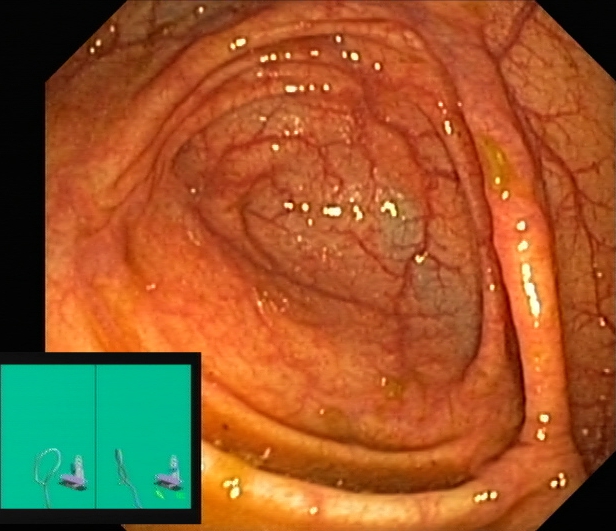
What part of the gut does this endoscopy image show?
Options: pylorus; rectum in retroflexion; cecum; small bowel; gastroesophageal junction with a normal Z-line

cecum